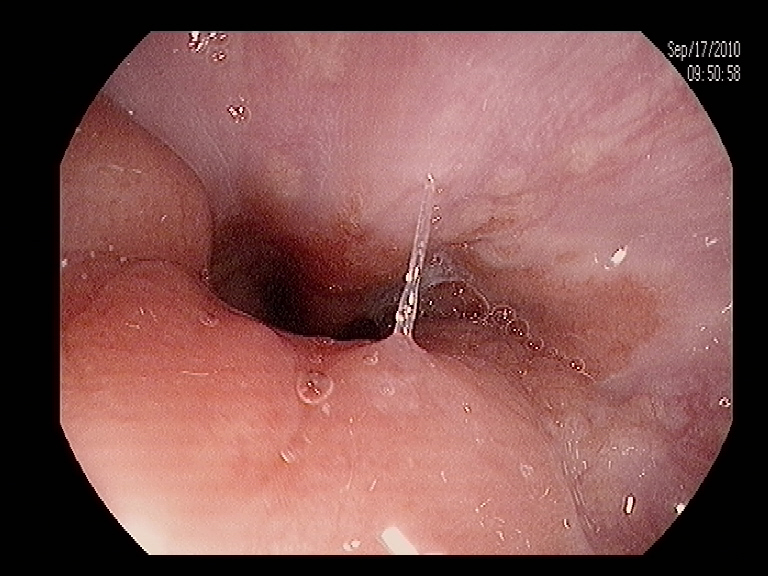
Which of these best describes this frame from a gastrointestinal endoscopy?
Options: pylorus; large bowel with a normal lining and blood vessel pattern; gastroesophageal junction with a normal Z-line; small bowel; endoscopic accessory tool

gastroesophageal junction with a normal Z-line